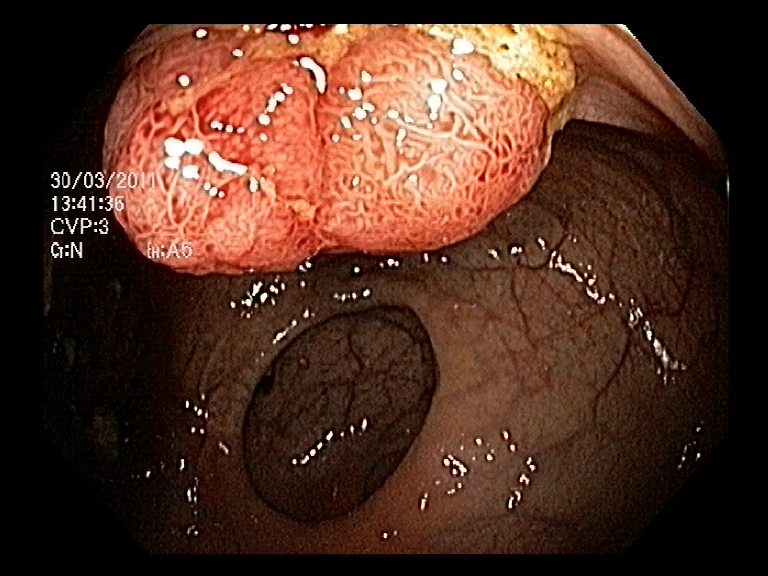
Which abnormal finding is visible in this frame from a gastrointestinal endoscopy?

colon polyp